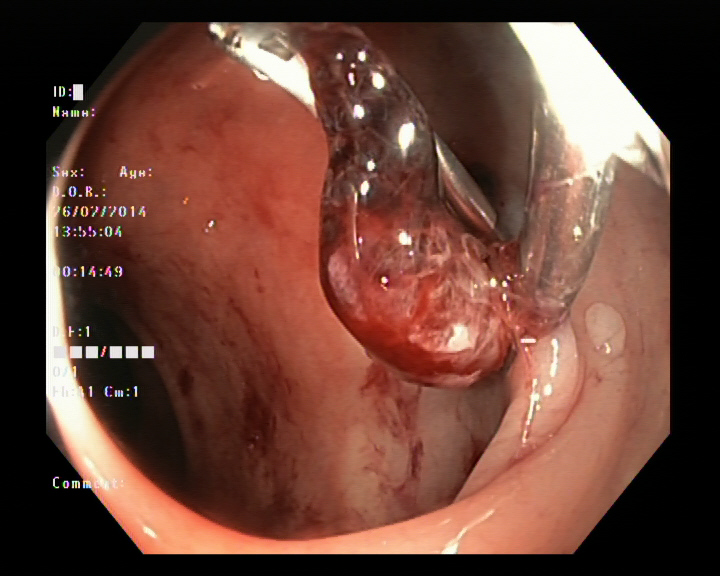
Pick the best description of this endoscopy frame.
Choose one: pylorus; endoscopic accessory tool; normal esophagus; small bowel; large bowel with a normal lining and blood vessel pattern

endoscopic accessory tool